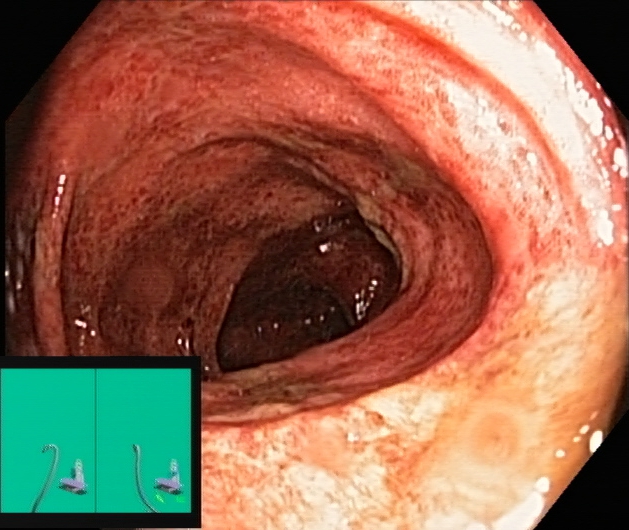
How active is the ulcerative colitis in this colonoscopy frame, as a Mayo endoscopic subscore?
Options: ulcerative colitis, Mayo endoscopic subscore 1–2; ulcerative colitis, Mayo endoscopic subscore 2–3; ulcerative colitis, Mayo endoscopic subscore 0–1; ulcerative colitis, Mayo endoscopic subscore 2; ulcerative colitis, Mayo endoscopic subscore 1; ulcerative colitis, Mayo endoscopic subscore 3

ulcerative colitis, Mayo endoscopic subscore 2